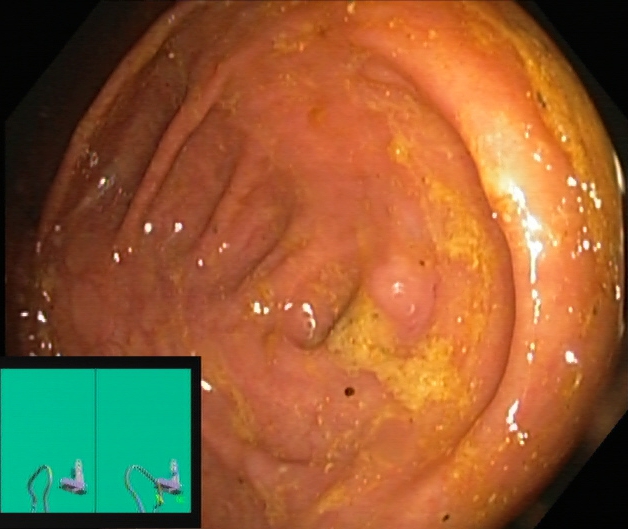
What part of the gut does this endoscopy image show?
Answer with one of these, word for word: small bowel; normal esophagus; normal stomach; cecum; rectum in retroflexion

cecum